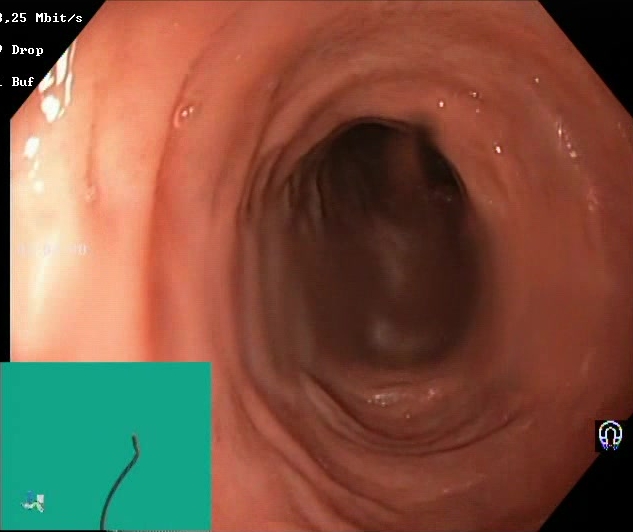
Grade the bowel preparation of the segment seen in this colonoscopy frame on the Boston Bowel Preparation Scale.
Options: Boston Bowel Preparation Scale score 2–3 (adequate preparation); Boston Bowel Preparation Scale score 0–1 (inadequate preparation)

Boston Bowel Preparation Scale score 2–3 (adequate preparation)